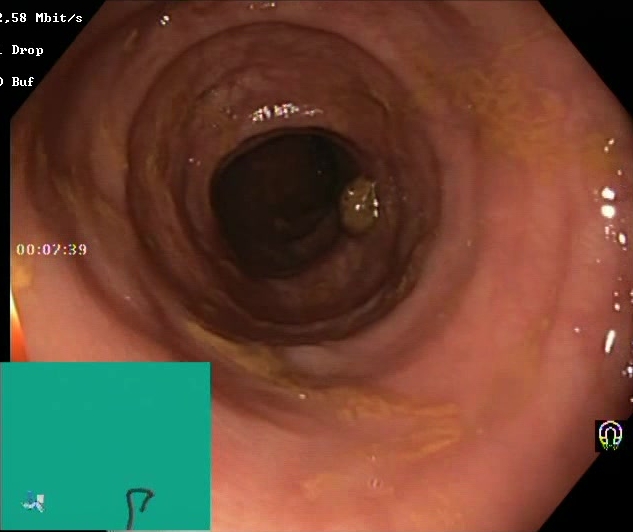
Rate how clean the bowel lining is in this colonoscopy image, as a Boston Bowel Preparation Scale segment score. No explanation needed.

Boston Bowel Preparation Scale score 2–3 (adequate preparation)